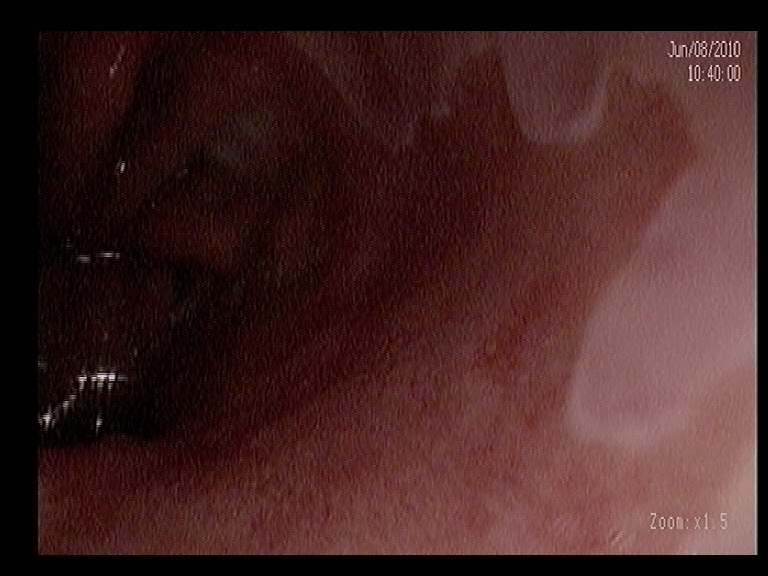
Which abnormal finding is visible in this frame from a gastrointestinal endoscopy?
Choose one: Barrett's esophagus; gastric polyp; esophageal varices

Barrett's esophagus